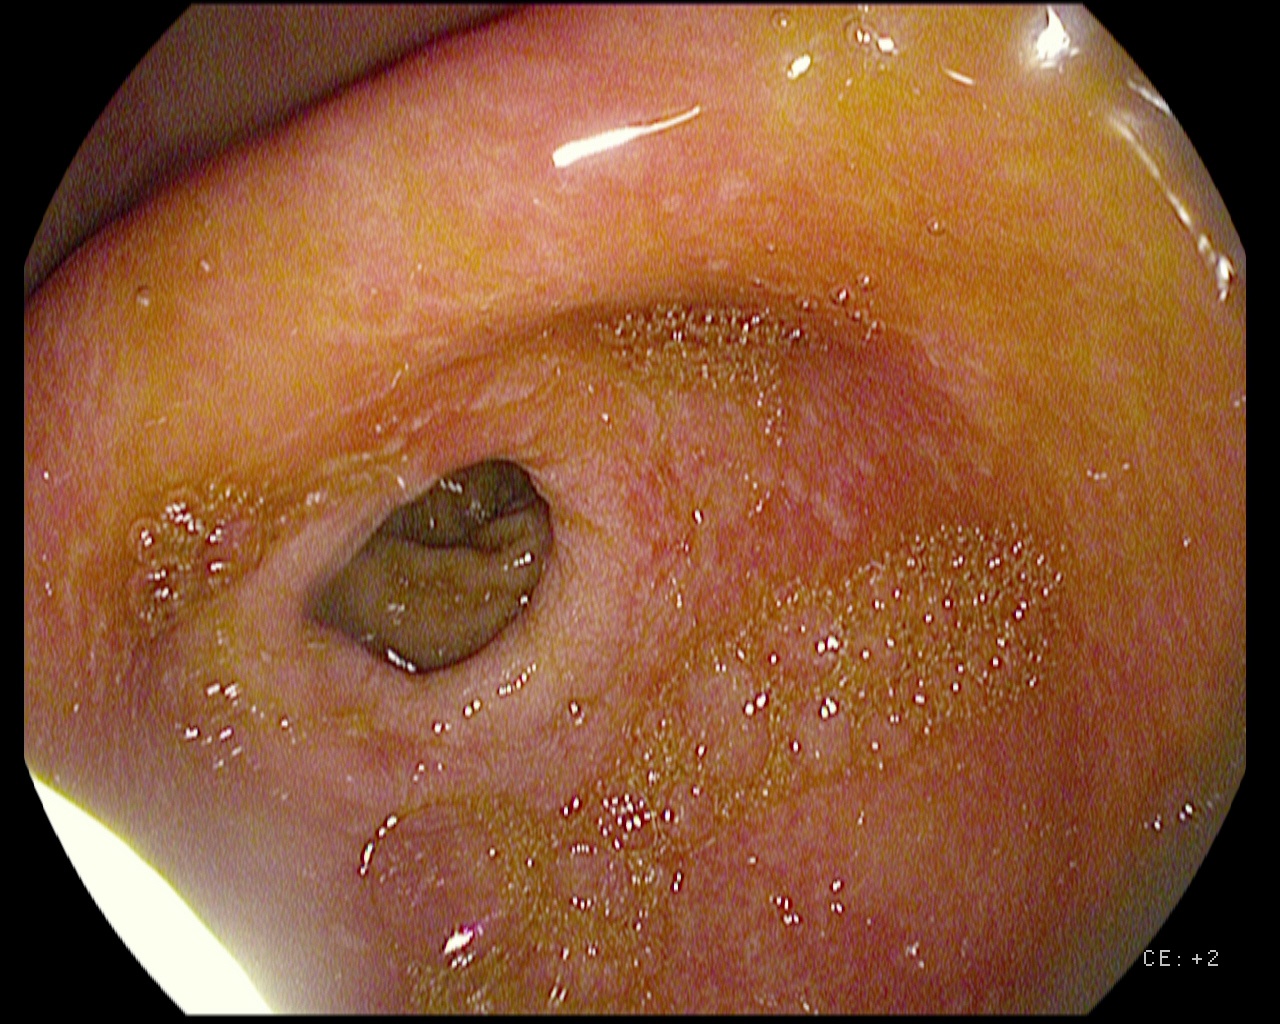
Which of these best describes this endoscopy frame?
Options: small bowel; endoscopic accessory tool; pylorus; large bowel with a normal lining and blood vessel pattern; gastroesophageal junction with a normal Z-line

pylorus